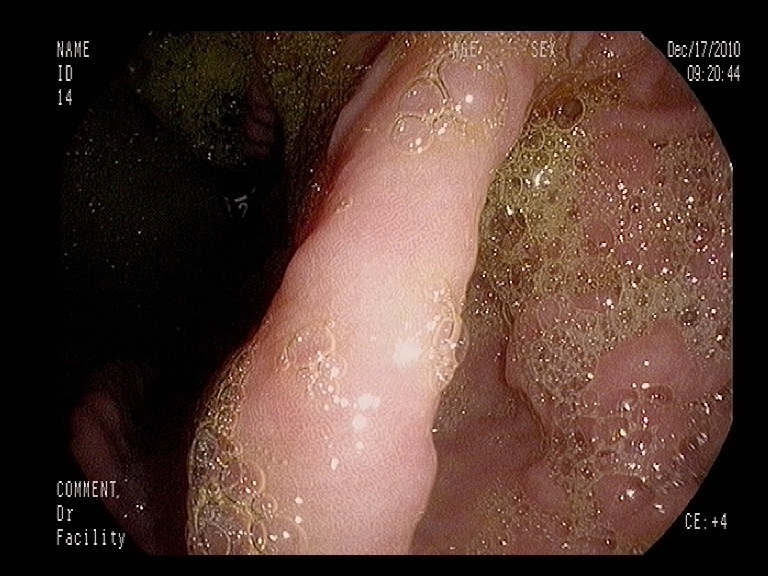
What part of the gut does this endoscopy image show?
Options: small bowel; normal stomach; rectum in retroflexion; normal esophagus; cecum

normal stomach